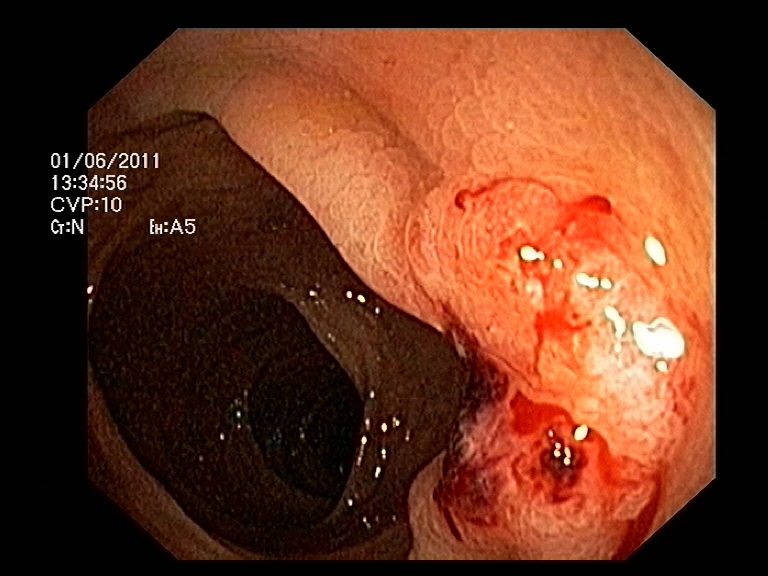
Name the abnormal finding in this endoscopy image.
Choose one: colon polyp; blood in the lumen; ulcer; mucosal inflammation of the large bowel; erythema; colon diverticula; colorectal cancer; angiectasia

colon polyp